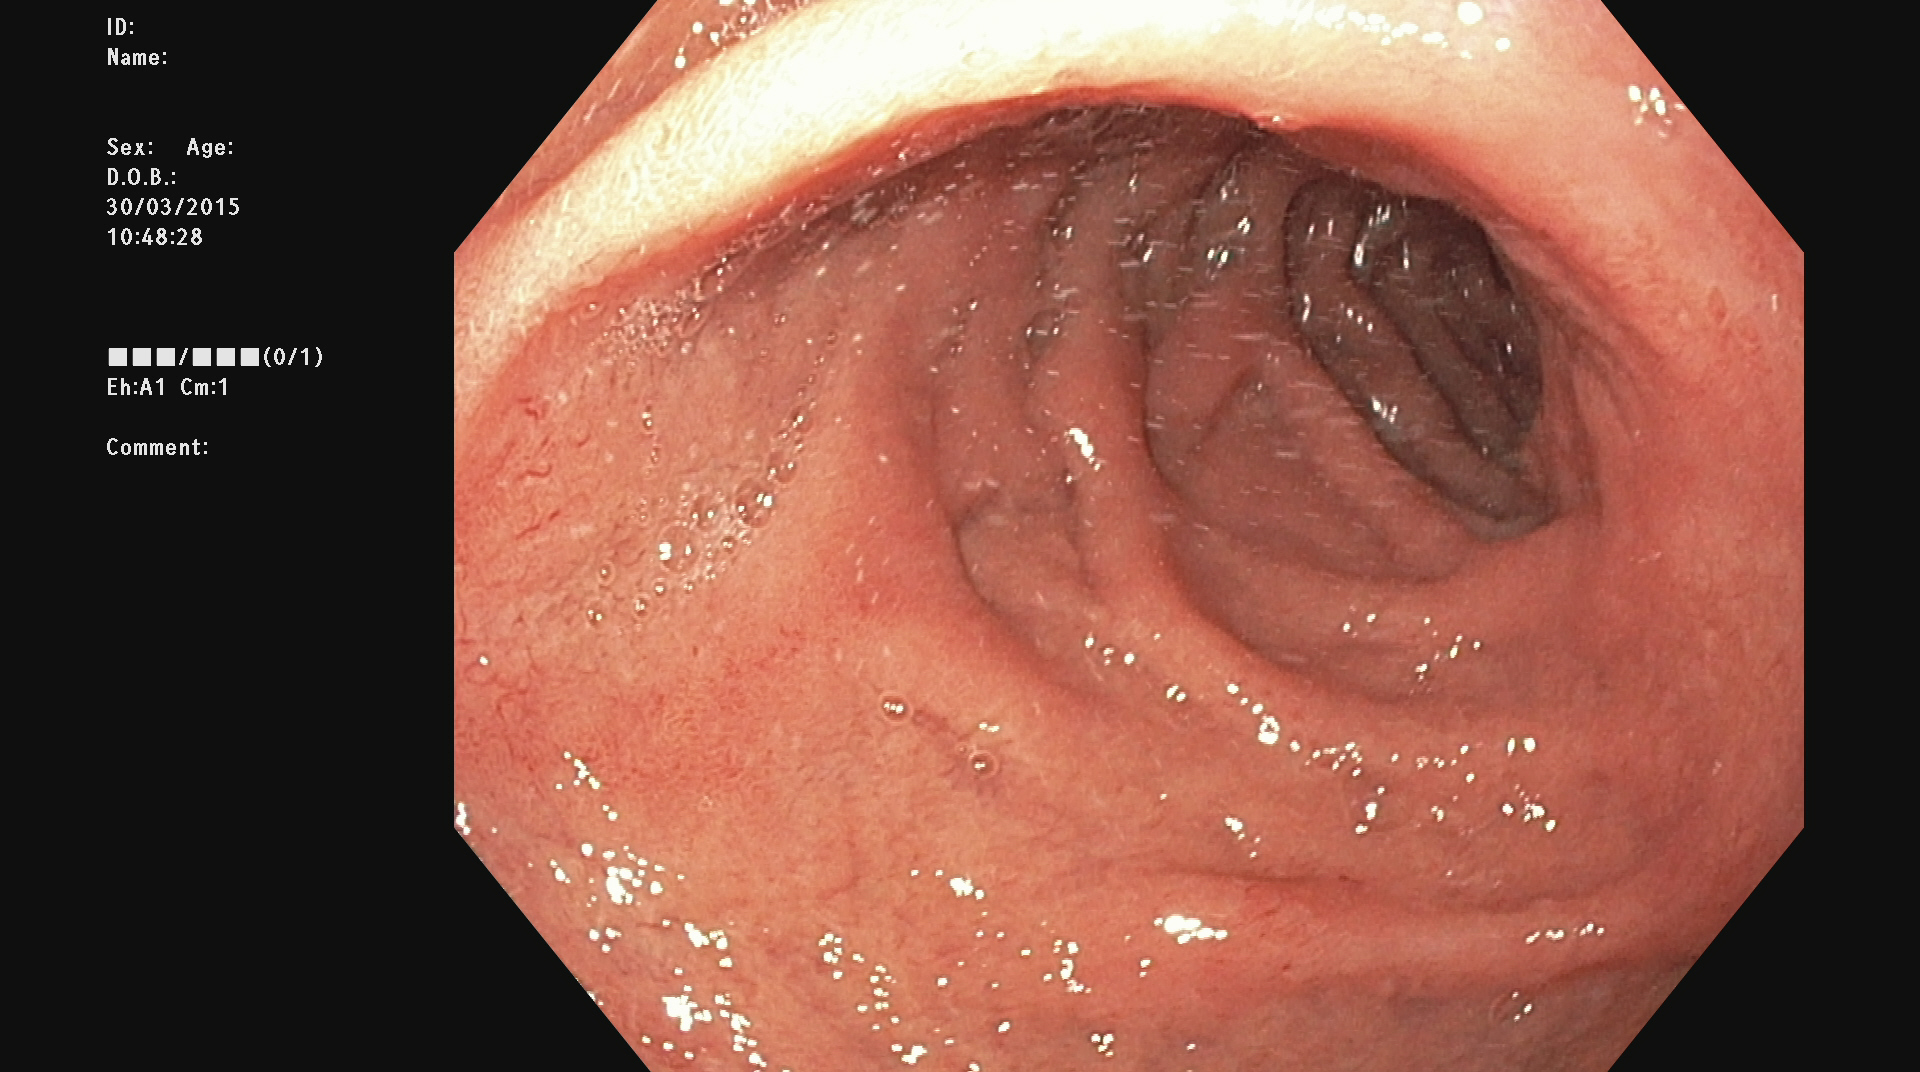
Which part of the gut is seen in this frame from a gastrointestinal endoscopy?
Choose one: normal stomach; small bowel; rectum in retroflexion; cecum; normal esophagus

small bowel